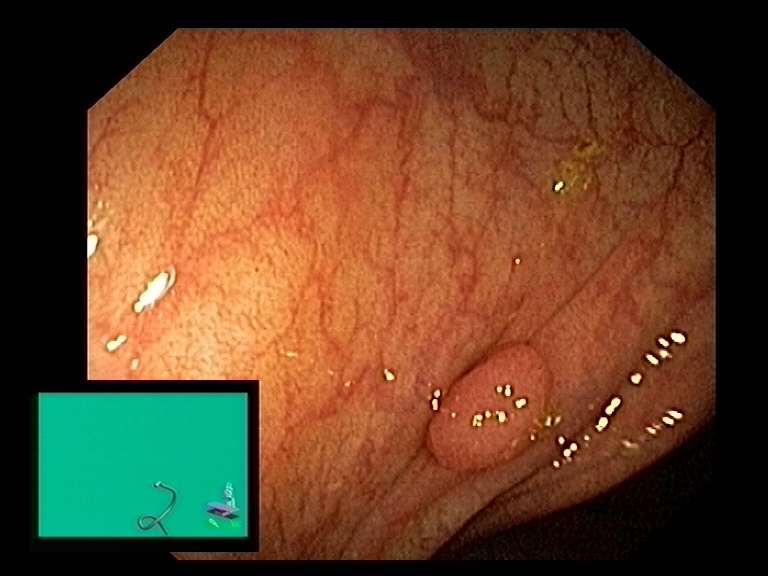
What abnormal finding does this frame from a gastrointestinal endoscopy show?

colon polyp